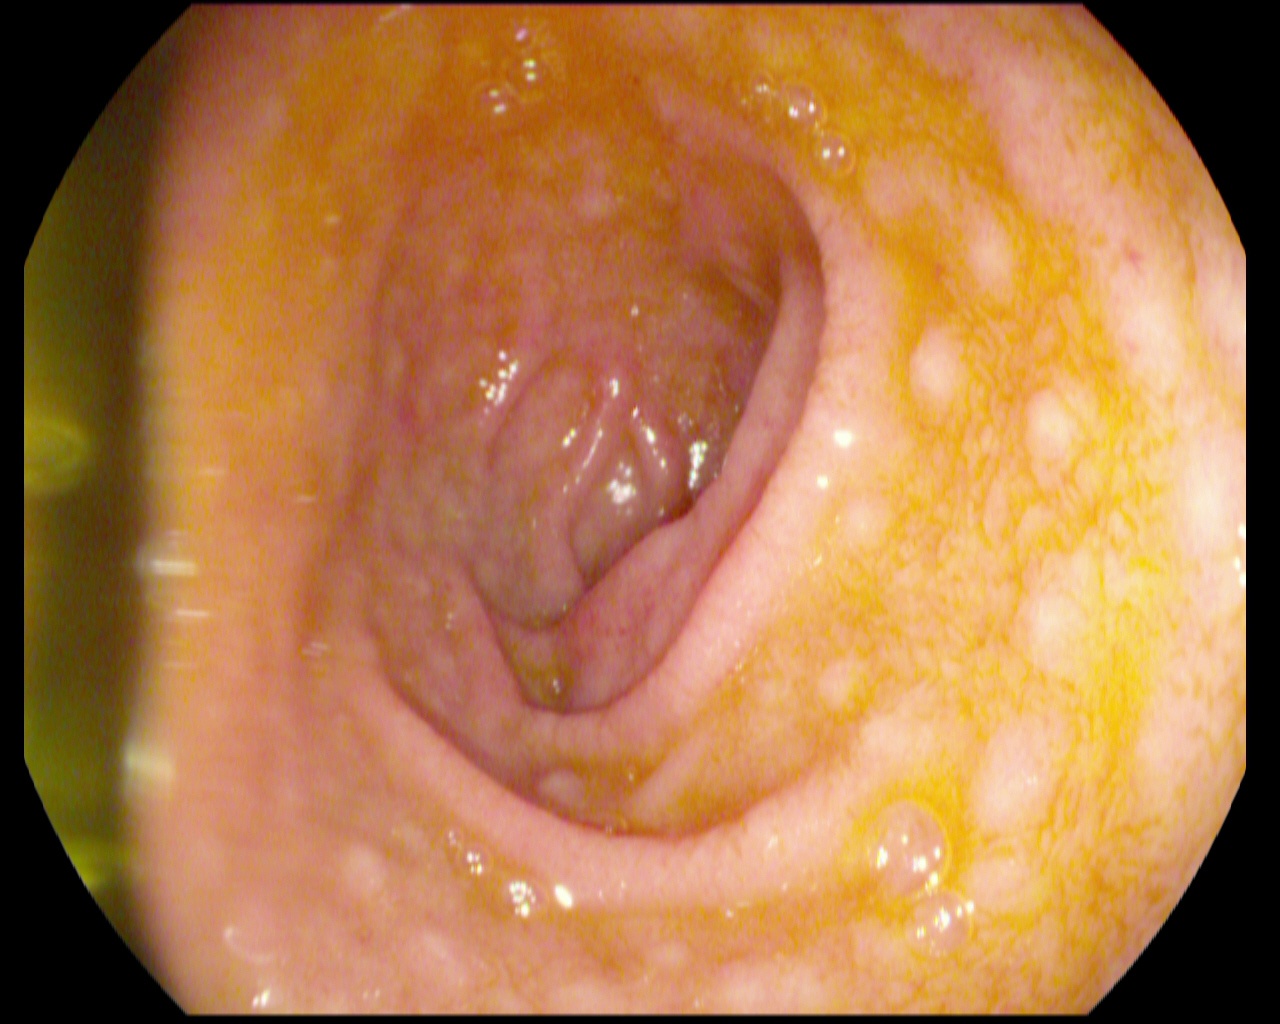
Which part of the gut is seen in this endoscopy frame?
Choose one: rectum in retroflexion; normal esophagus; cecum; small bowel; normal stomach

small bowel